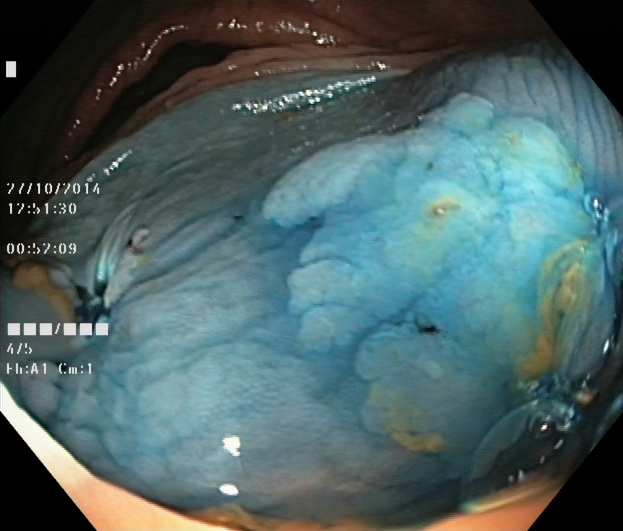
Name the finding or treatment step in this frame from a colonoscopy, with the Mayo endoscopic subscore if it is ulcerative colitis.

dyed and lifted polyp (pre-resection)